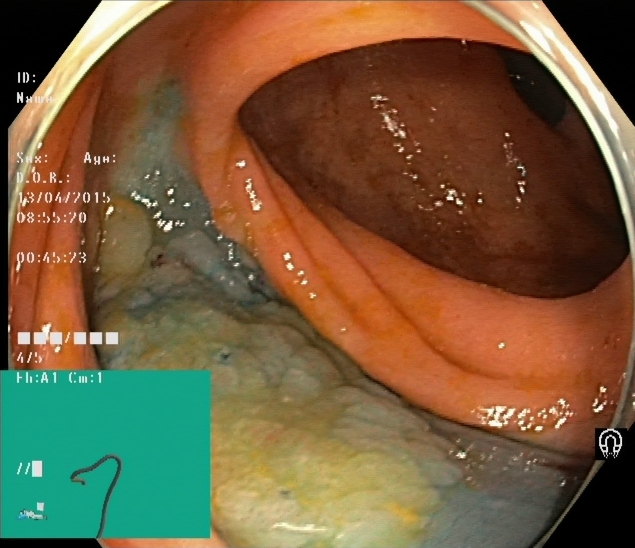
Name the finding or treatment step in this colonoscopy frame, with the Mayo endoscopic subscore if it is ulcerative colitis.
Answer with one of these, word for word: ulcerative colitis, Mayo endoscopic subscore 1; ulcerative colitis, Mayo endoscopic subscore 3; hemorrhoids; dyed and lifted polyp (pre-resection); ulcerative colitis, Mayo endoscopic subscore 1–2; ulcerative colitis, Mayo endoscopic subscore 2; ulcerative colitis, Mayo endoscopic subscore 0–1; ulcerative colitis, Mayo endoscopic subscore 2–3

dyed and lifted polyp (pre-resection)